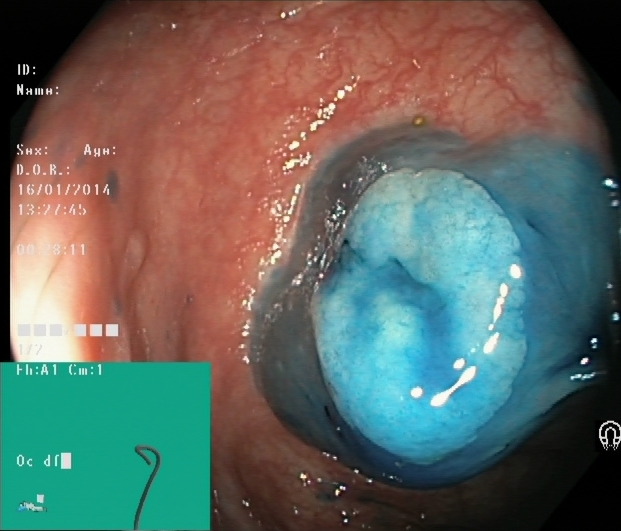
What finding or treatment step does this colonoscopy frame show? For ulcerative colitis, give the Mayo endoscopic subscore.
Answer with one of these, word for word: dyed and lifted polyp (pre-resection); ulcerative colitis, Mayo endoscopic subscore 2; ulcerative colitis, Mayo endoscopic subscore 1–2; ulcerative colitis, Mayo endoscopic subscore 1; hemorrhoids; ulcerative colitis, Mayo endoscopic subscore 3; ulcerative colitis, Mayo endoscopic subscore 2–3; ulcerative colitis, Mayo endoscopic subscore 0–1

dyed and lifted polyp (pre-resection)